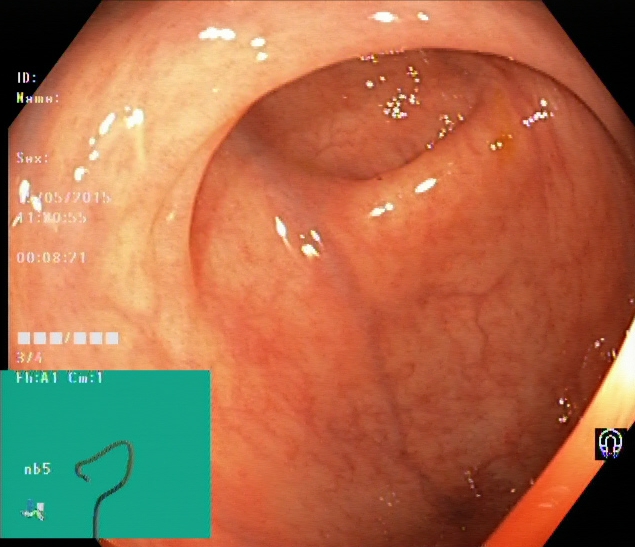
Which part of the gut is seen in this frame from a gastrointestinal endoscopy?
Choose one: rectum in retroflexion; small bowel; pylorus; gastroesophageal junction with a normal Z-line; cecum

cecum